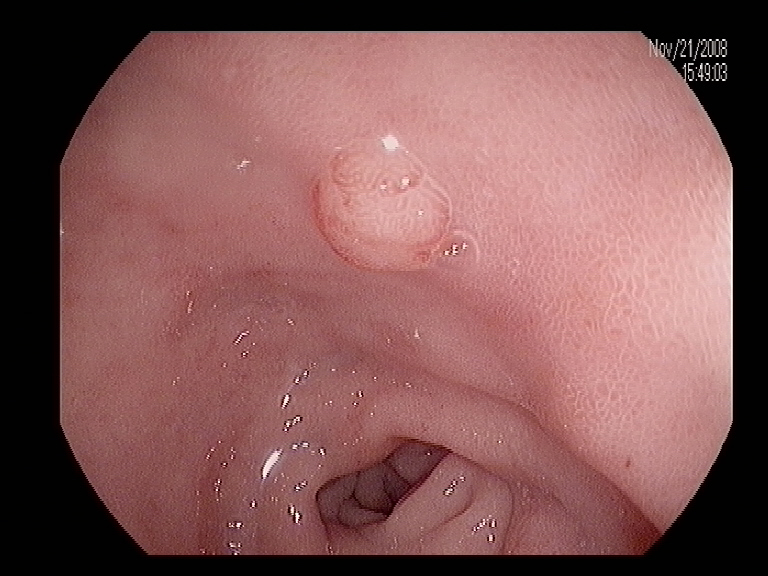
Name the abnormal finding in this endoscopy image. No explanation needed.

gastric polyp